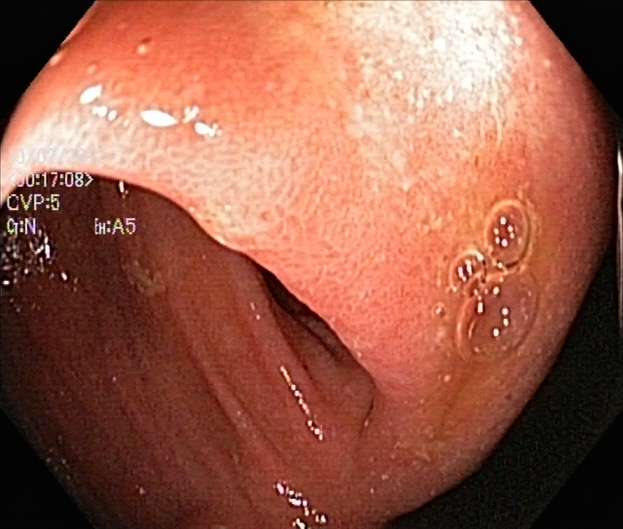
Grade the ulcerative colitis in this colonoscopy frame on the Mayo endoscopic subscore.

ulcerative colitis, Mayo endoscopic subscore 2